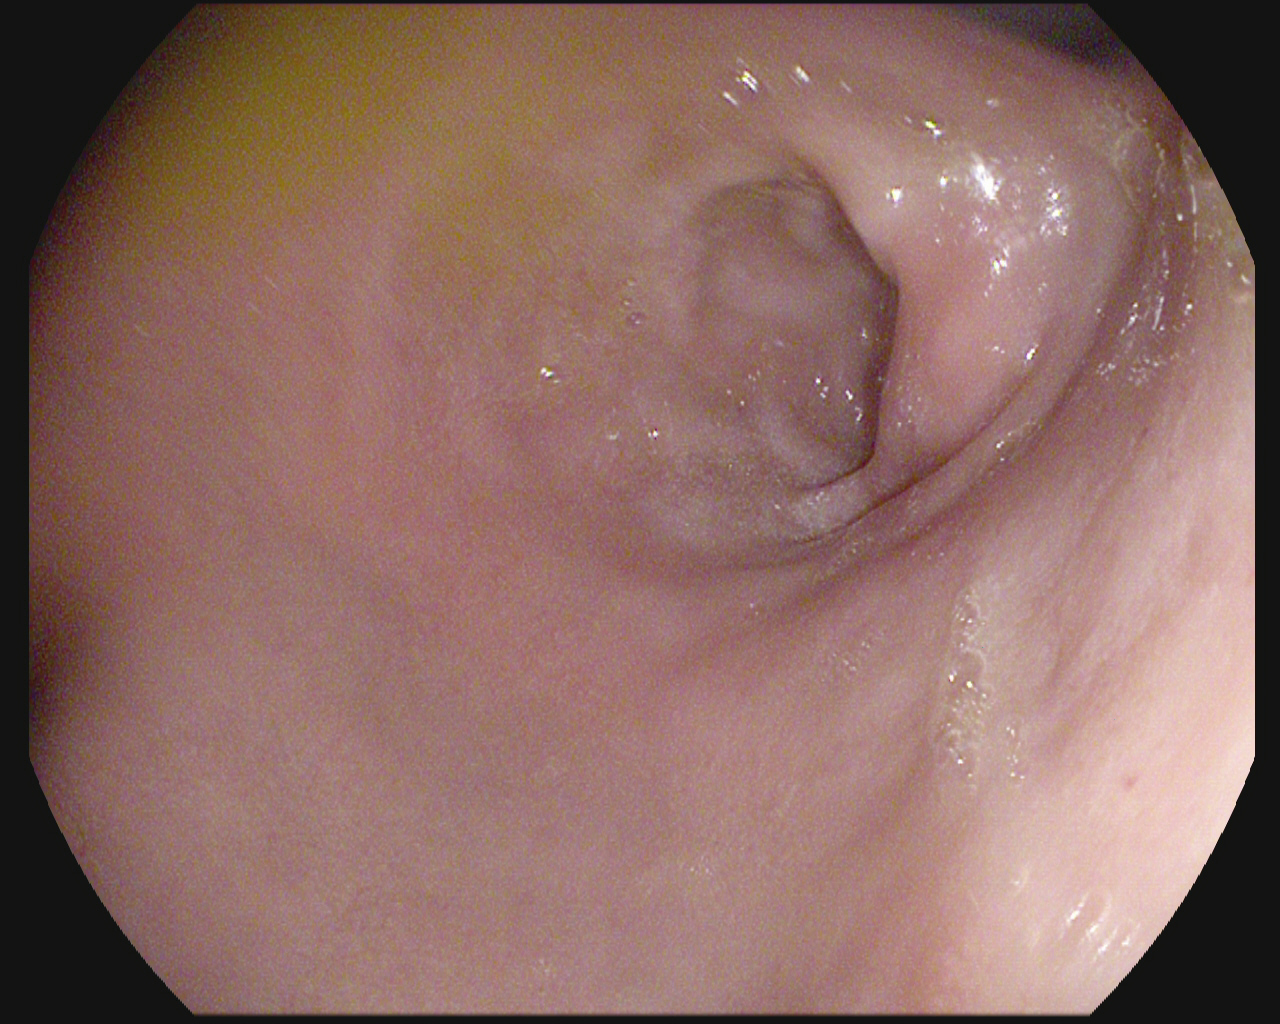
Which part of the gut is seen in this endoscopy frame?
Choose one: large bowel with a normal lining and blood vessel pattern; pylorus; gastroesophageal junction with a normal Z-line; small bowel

pylorus